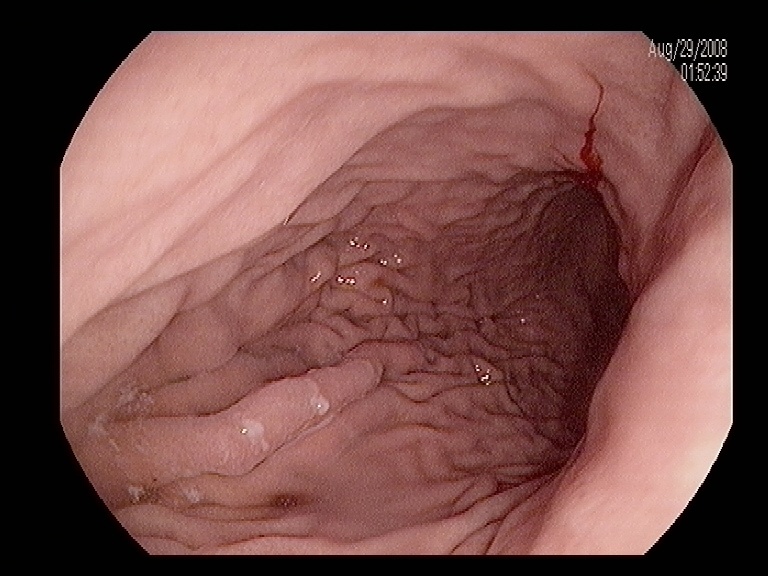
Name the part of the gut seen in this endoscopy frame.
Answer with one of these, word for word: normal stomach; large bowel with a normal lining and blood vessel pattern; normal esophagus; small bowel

normal stomach